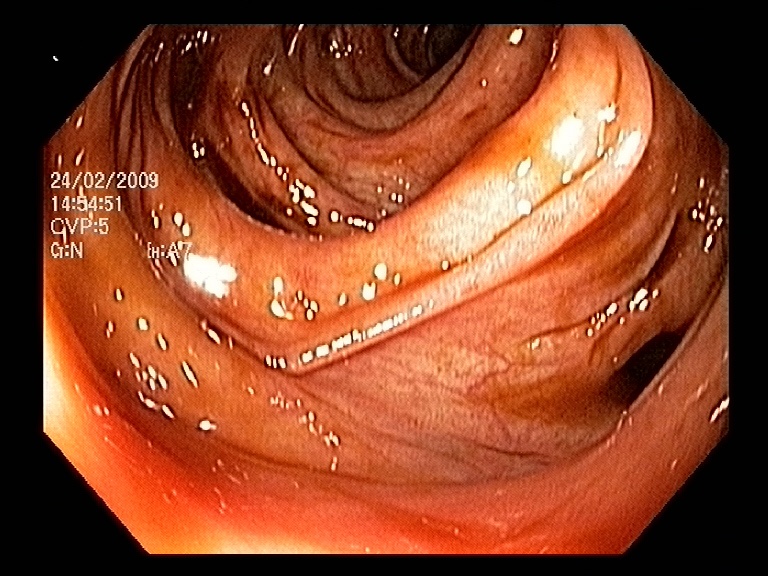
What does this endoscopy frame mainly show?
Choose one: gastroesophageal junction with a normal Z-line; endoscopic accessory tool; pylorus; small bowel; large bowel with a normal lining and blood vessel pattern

large bowel with a normal lining and blood vessel pattern